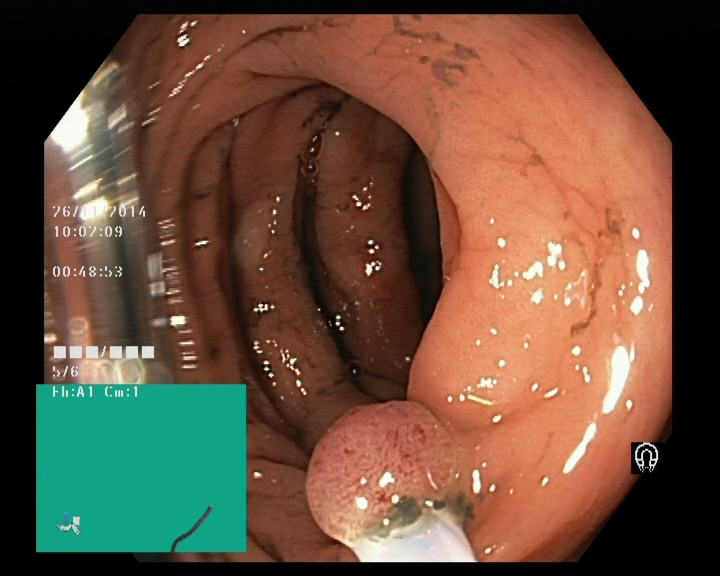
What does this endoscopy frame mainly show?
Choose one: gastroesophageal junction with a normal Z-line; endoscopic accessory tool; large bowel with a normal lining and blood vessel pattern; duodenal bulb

endoscopic accessory tool